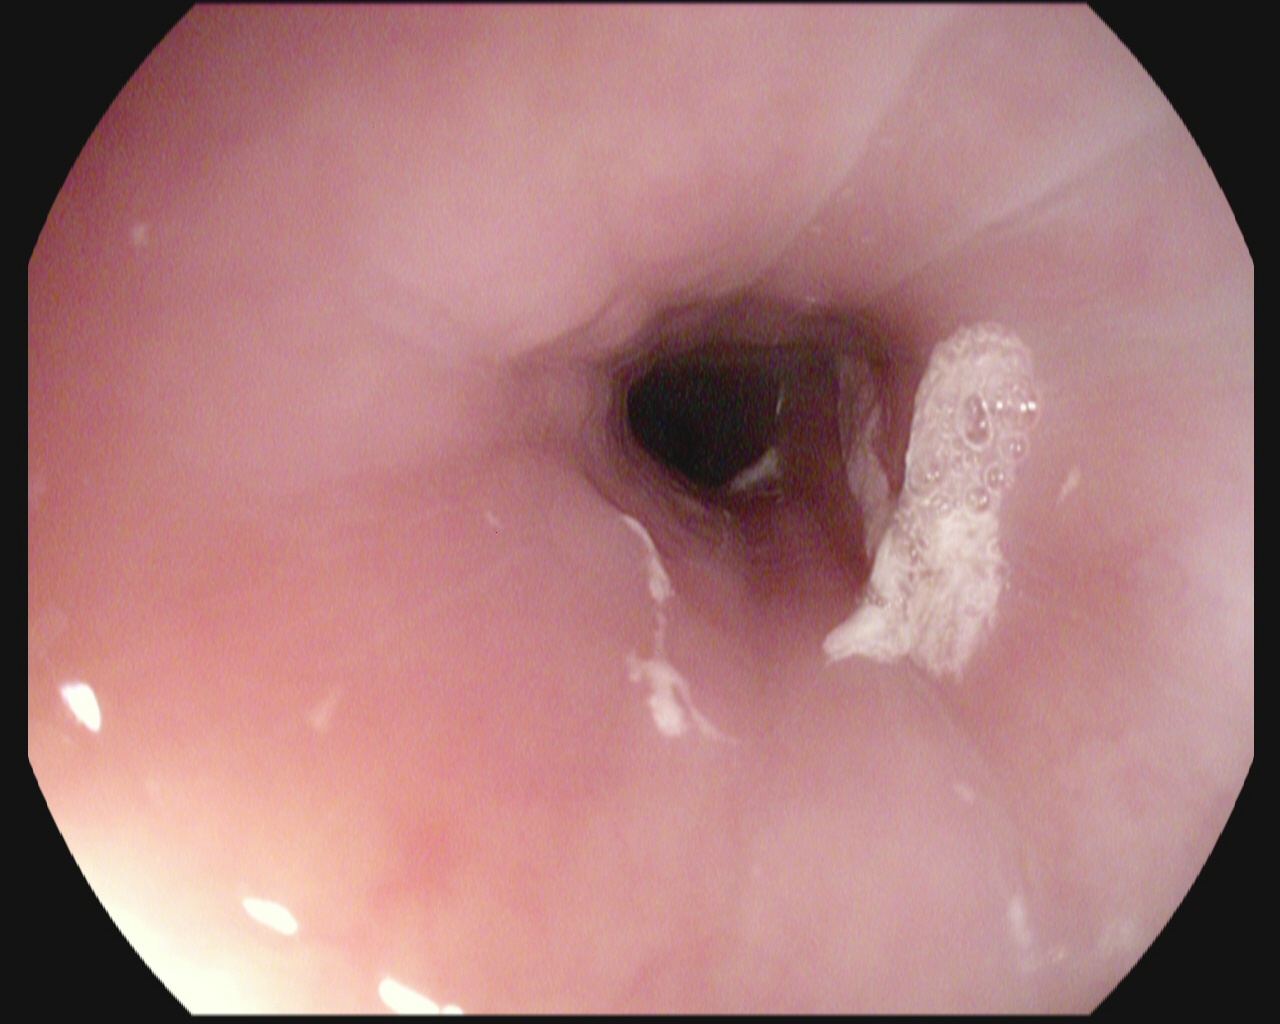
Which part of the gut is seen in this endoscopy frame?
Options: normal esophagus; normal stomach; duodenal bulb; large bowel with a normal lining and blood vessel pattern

normal esophagus